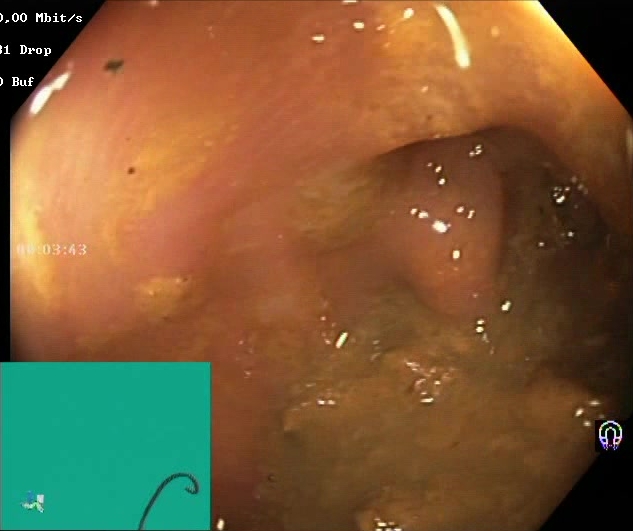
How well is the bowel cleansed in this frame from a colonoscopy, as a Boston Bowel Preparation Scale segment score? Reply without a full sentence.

Boston Bowel Preparation Scale score 0–1 (inadequate preparation)